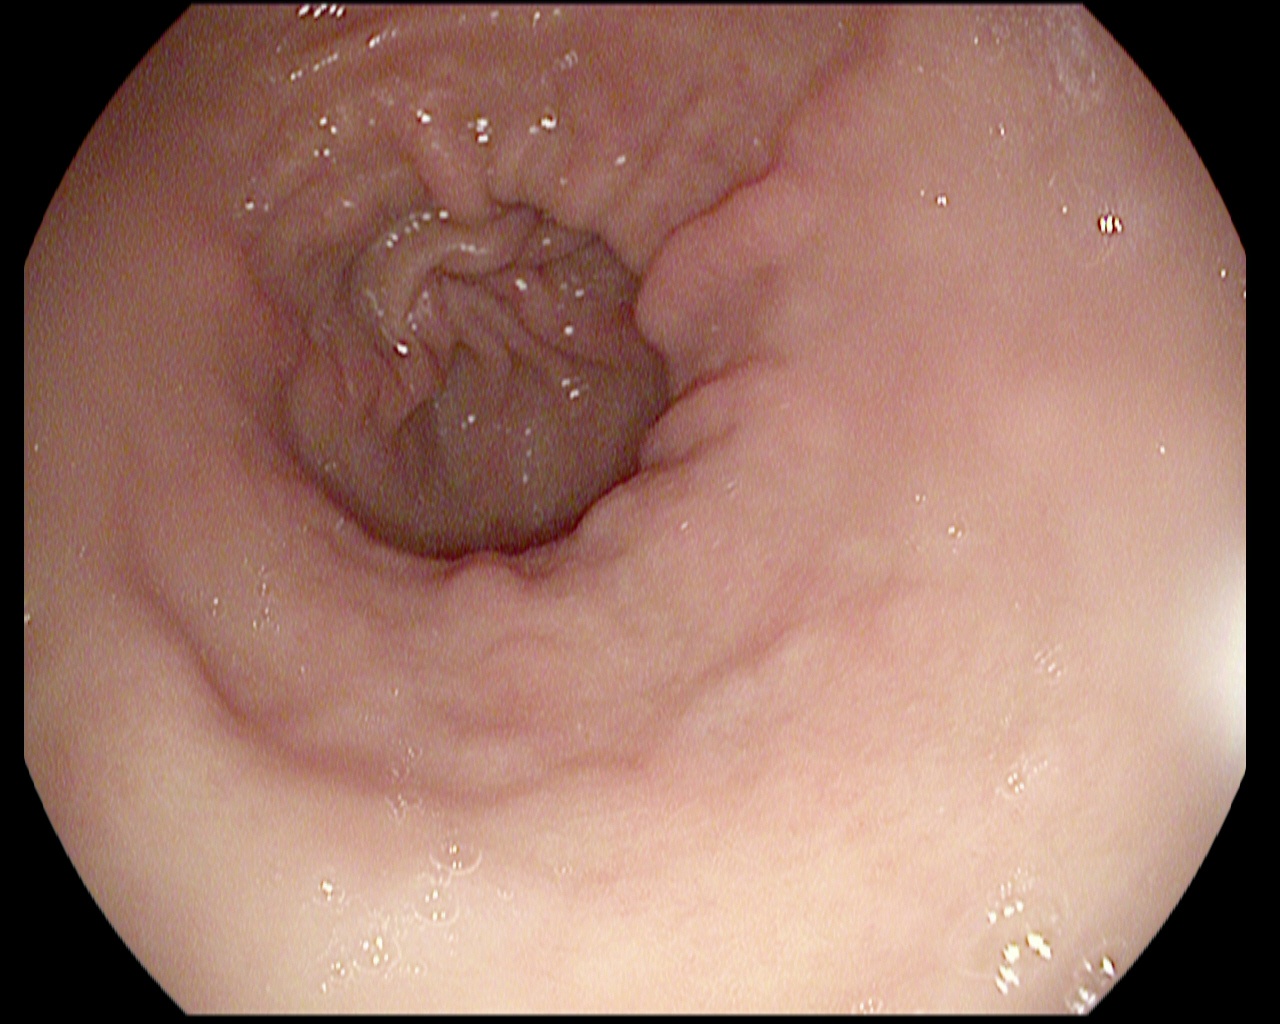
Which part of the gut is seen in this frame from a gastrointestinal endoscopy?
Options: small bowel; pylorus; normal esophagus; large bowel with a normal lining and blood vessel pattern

pylorus